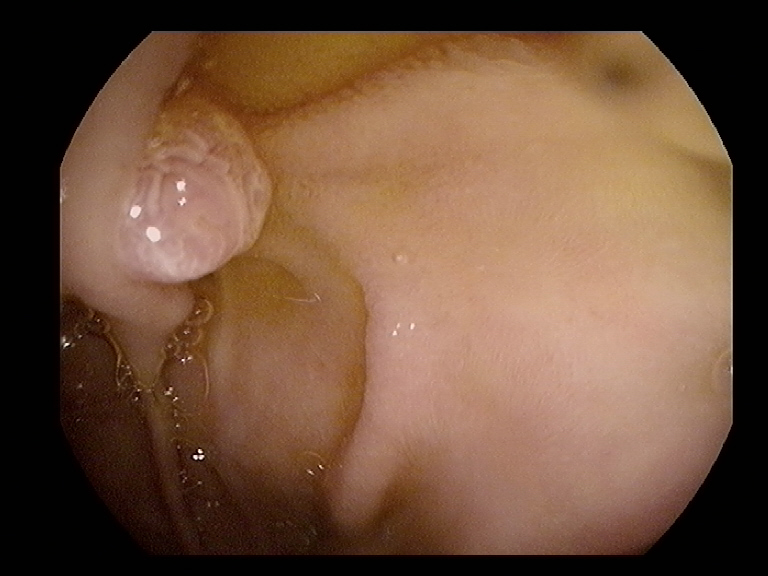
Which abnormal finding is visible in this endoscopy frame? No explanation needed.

colon polyp